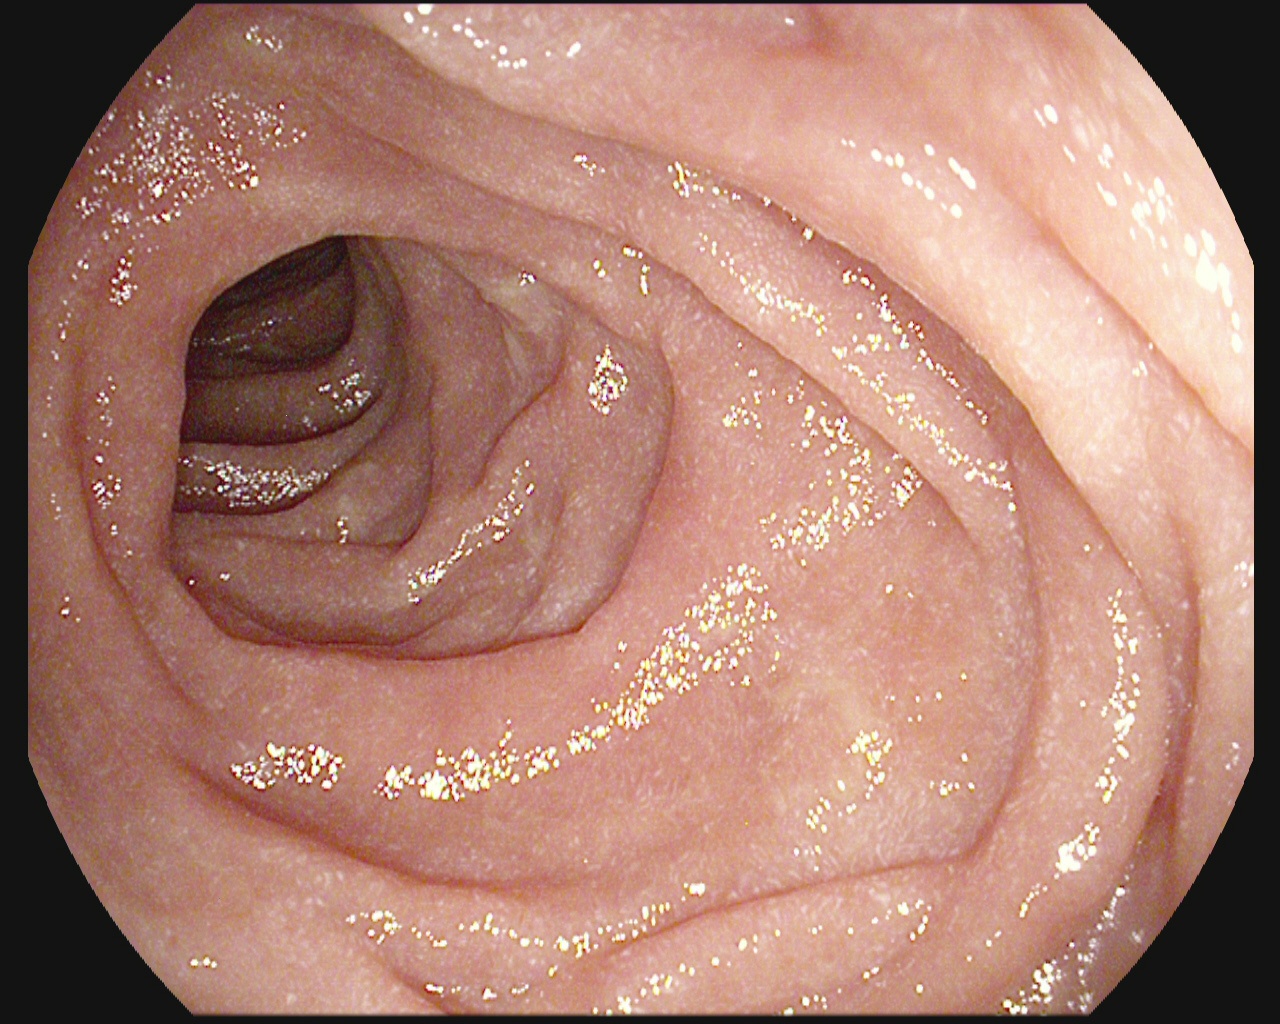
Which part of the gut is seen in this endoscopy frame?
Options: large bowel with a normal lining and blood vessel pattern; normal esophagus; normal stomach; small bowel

small bowel